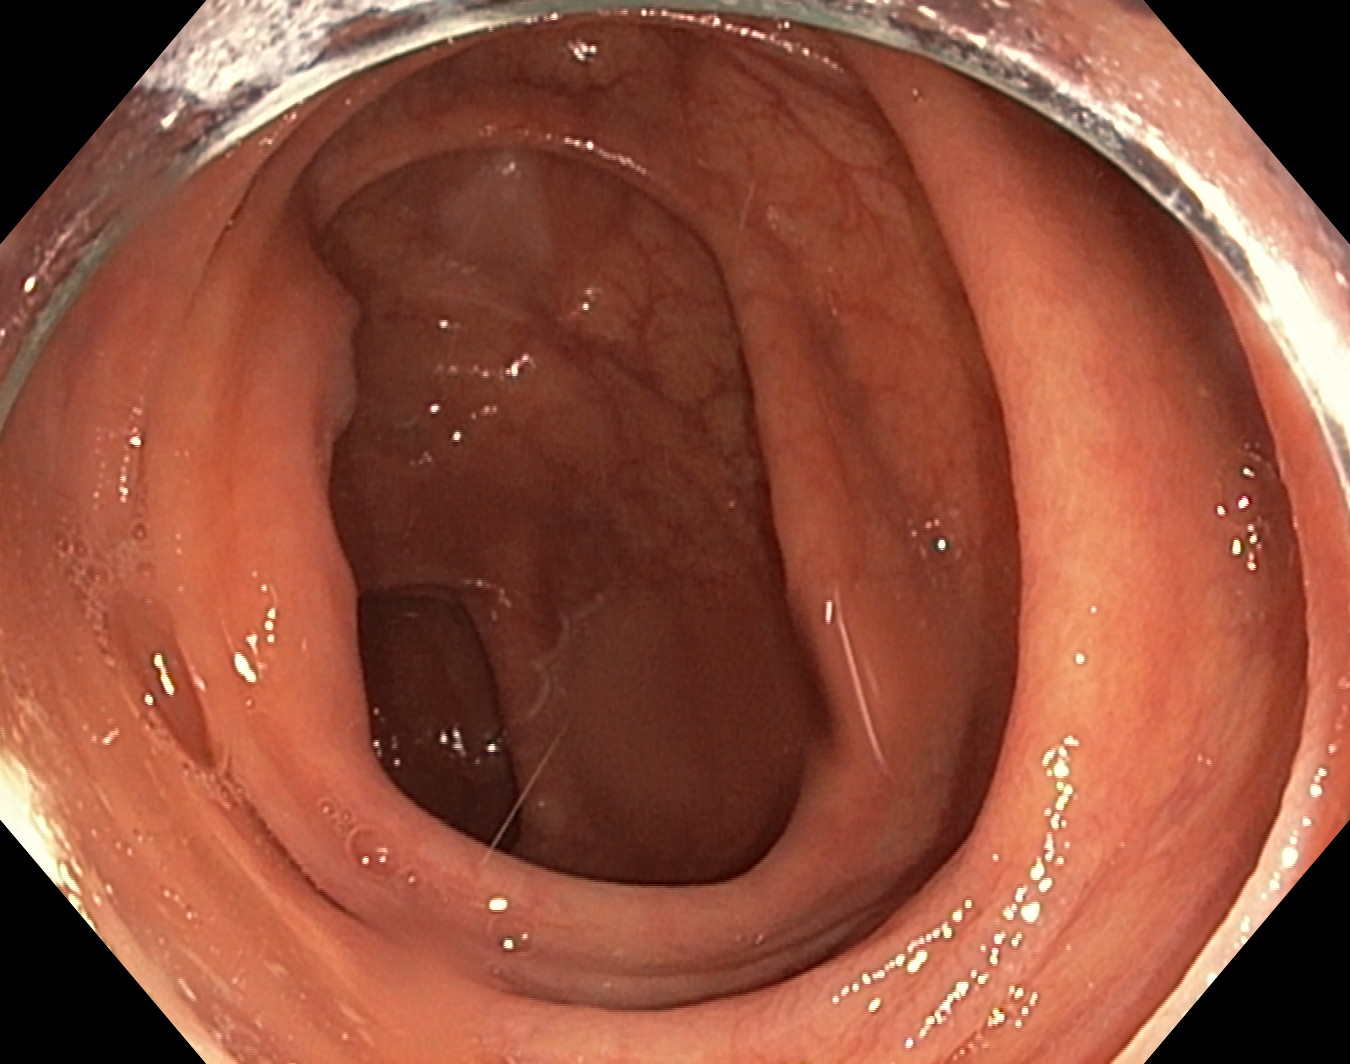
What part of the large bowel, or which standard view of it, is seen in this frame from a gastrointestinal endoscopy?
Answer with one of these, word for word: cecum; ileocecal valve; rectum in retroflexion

ileocecal valve